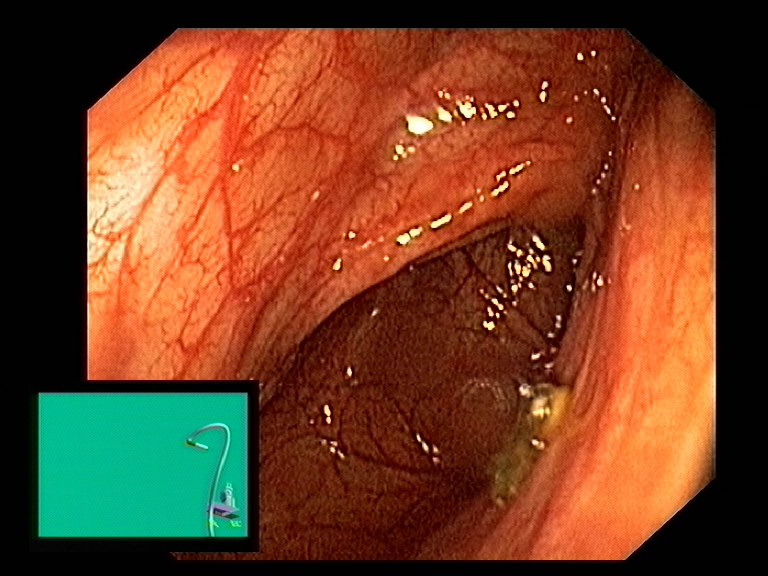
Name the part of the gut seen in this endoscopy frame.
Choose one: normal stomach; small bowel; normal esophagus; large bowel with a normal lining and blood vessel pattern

large bowel with a normal lining and blood vessel pattern